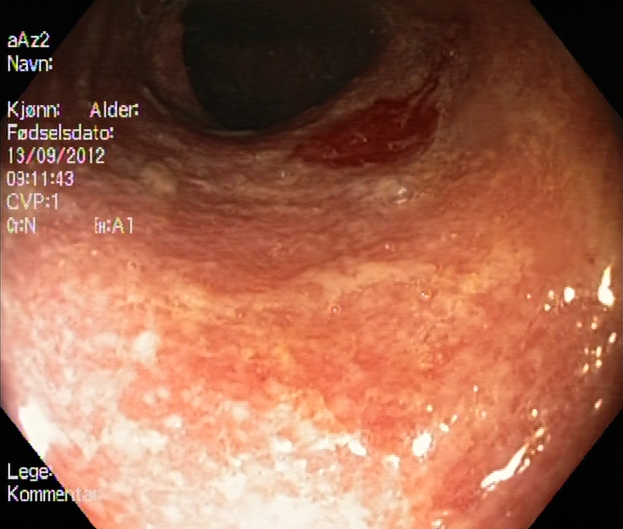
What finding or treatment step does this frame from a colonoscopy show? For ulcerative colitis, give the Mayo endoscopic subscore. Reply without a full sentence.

ulcerative colitis, Mayo endoscopic subscore 2